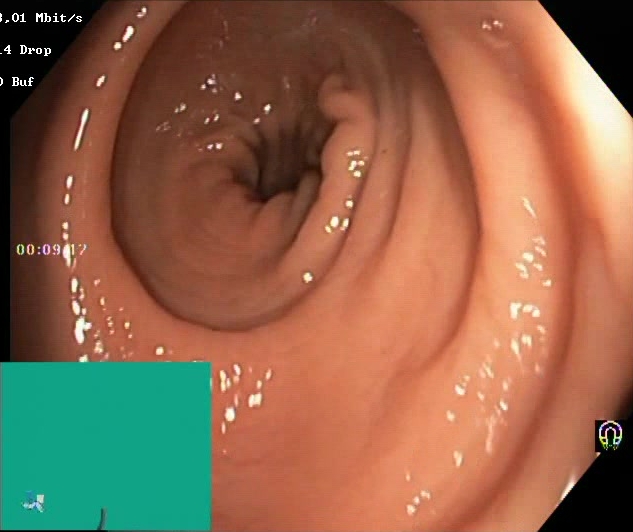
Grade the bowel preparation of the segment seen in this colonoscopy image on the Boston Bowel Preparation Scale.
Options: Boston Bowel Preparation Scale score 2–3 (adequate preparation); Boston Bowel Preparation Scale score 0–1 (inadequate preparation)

Boston Bowel Preparation Scale score 2–3 (adequate preparation)